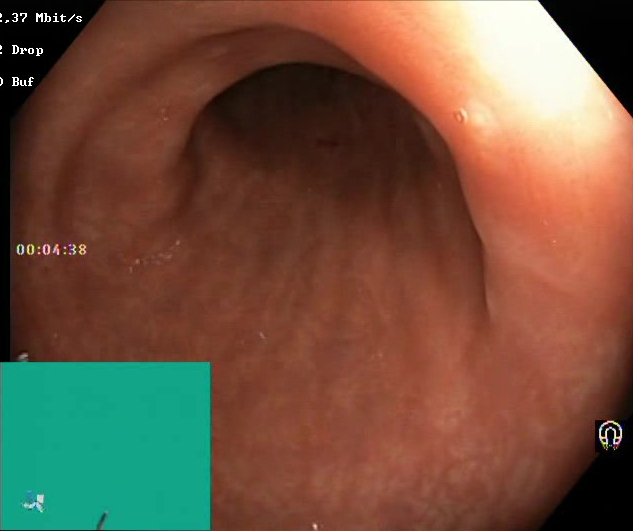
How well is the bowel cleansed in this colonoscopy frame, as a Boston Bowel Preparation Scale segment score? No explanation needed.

Boston Bowel Preparation Scale score 2–3 (adequate preparation)